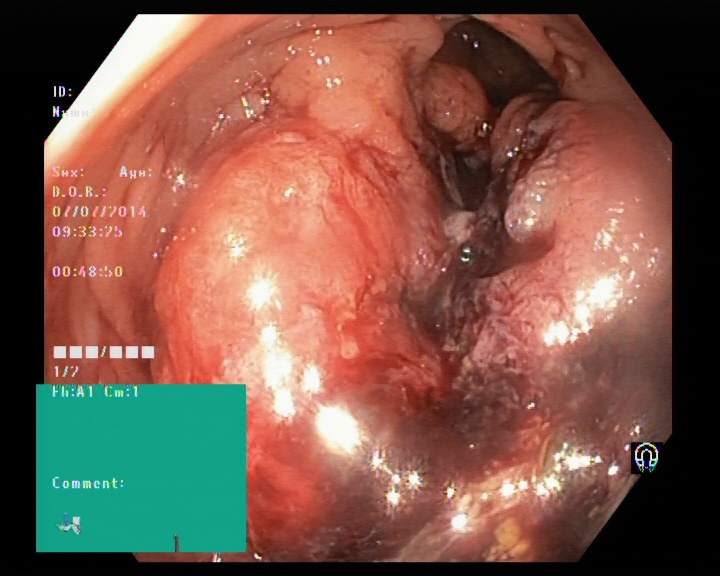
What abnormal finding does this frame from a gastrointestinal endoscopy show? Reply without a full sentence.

colorectal cancer